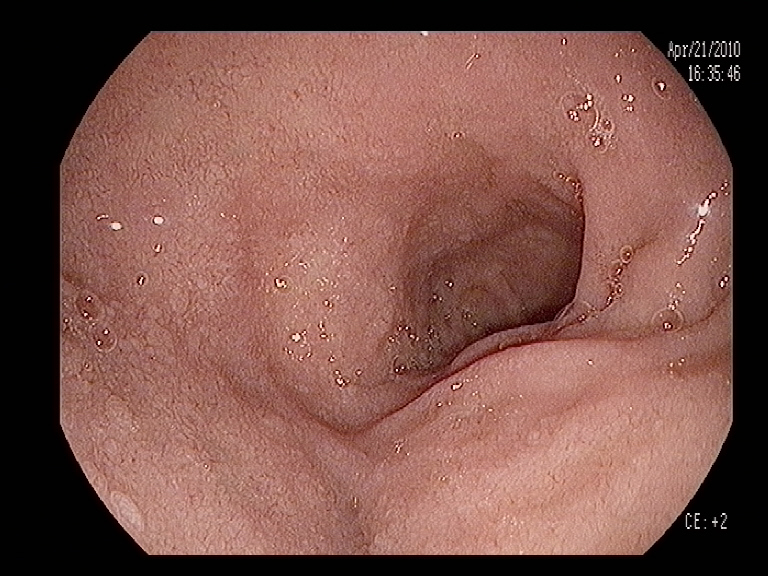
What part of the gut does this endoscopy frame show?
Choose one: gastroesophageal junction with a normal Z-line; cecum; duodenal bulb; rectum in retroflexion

duodenal bulb